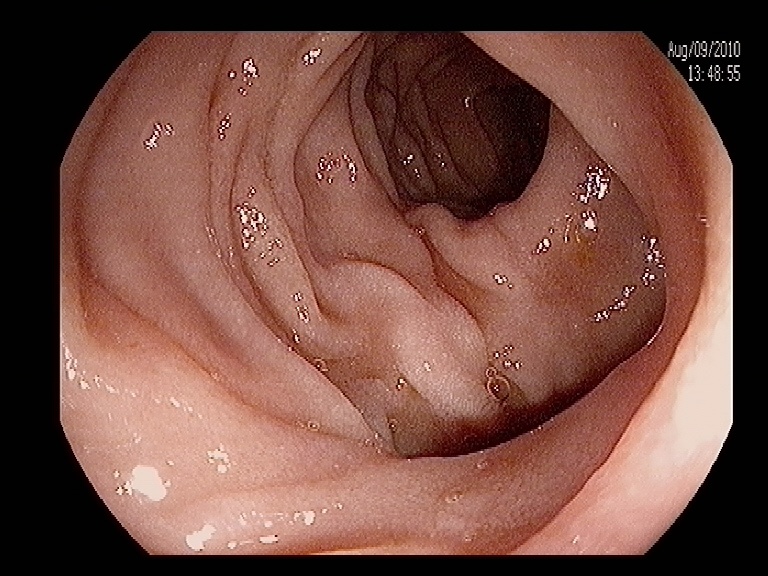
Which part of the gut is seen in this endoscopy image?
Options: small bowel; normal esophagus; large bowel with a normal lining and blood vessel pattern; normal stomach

small bowel